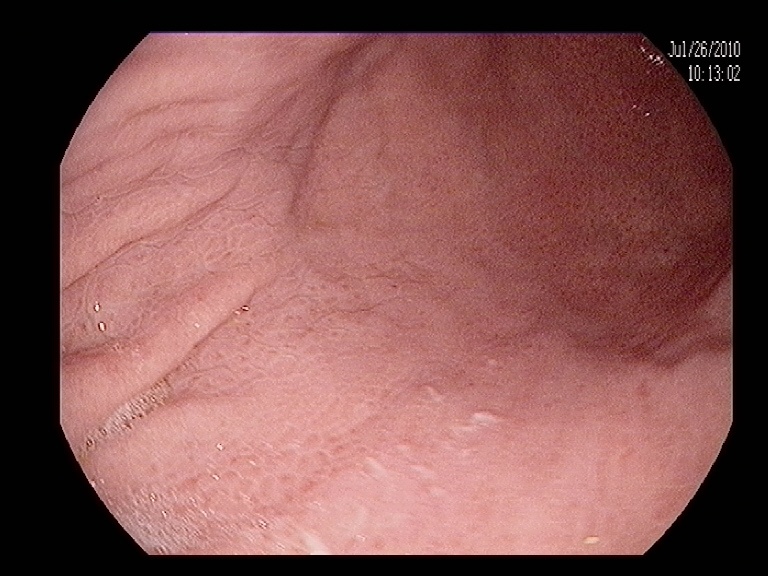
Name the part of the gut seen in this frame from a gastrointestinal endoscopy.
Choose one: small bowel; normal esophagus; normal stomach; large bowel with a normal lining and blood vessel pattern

normal stomach